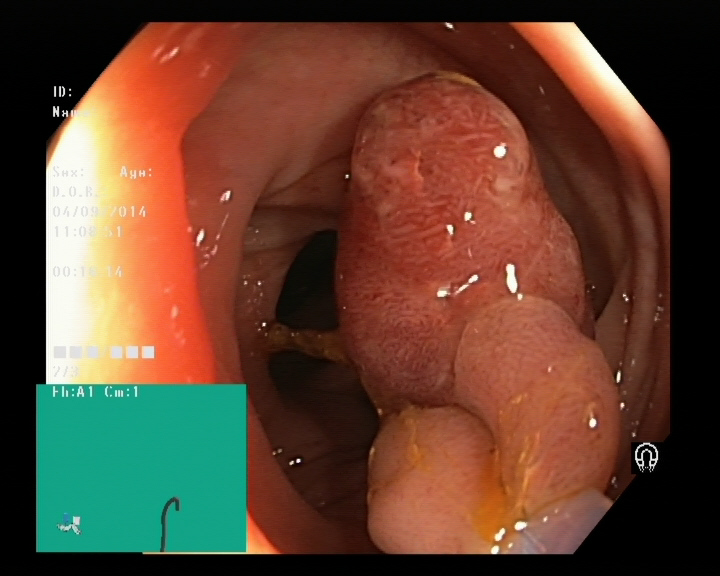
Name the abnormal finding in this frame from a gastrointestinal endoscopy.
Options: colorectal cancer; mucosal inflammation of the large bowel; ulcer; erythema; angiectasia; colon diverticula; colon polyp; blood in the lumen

colon polyp